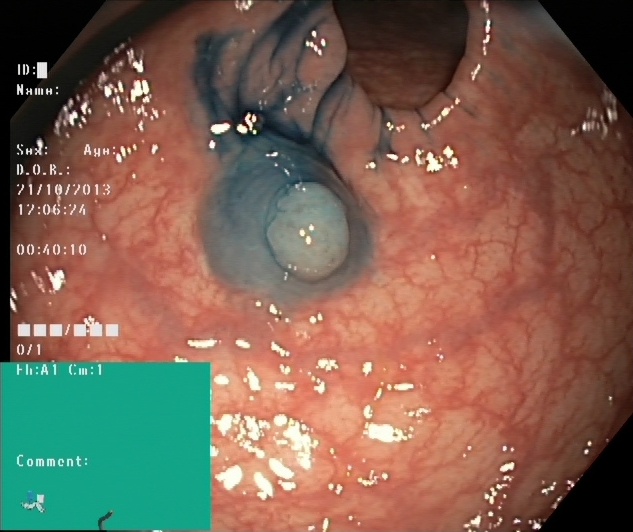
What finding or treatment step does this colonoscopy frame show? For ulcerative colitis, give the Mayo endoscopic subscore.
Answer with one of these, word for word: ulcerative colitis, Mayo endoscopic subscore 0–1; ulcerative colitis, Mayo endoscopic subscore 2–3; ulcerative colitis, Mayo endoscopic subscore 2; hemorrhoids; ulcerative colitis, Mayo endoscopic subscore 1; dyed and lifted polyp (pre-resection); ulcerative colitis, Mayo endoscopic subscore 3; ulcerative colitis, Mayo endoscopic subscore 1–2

dyed and lifted polyp (pre-resection)